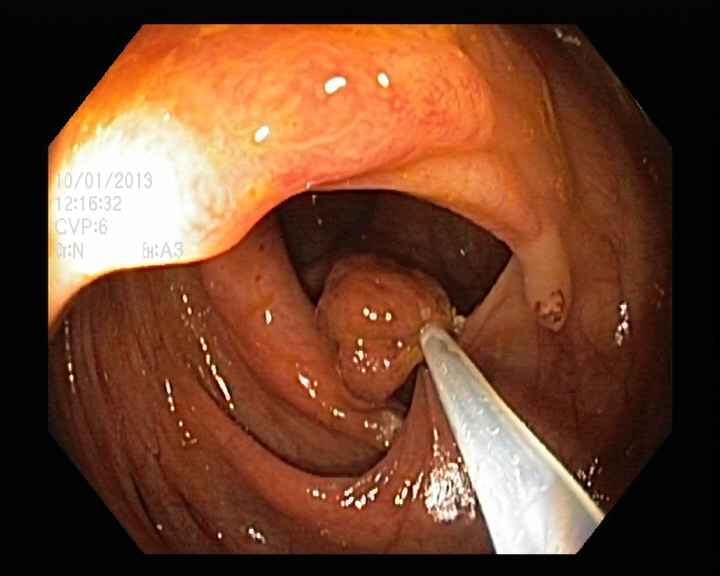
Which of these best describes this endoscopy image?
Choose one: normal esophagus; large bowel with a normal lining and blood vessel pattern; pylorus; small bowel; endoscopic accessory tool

endoscopic accessory tool